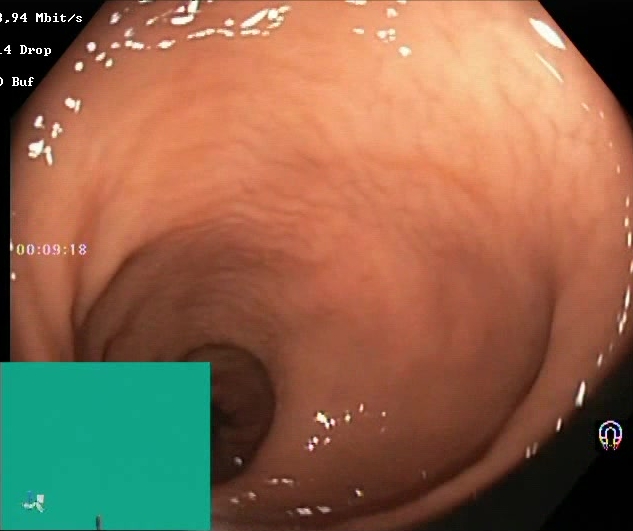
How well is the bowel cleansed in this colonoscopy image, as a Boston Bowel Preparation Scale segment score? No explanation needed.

Boston Bowel Preparation Scale score 2–3 (adequate preparation)